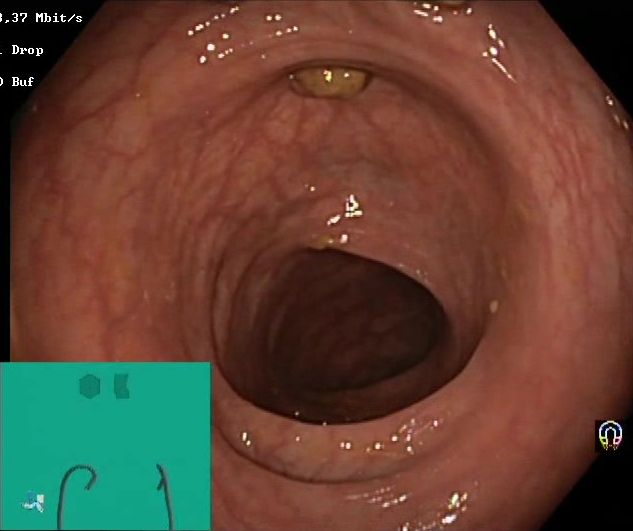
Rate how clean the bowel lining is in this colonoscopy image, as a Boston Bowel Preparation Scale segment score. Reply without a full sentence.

Boston Bowel Preparation Scale score 2–3 (adequate preparation)